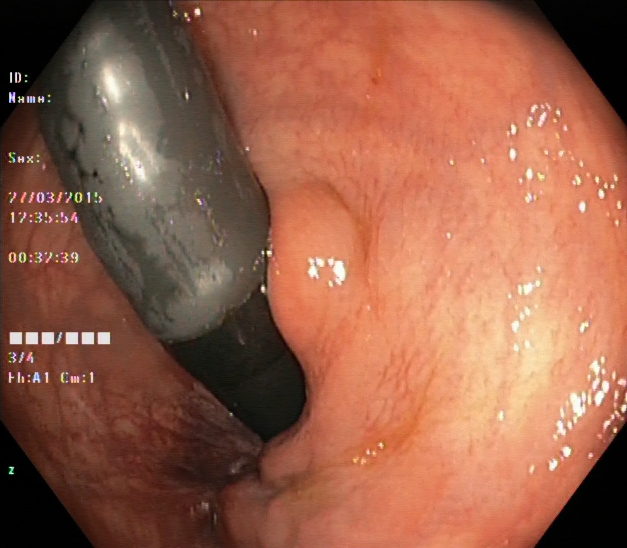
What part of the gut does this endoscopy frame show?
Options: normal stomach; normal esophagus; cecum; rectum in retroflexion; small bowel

rectum in retroflexion